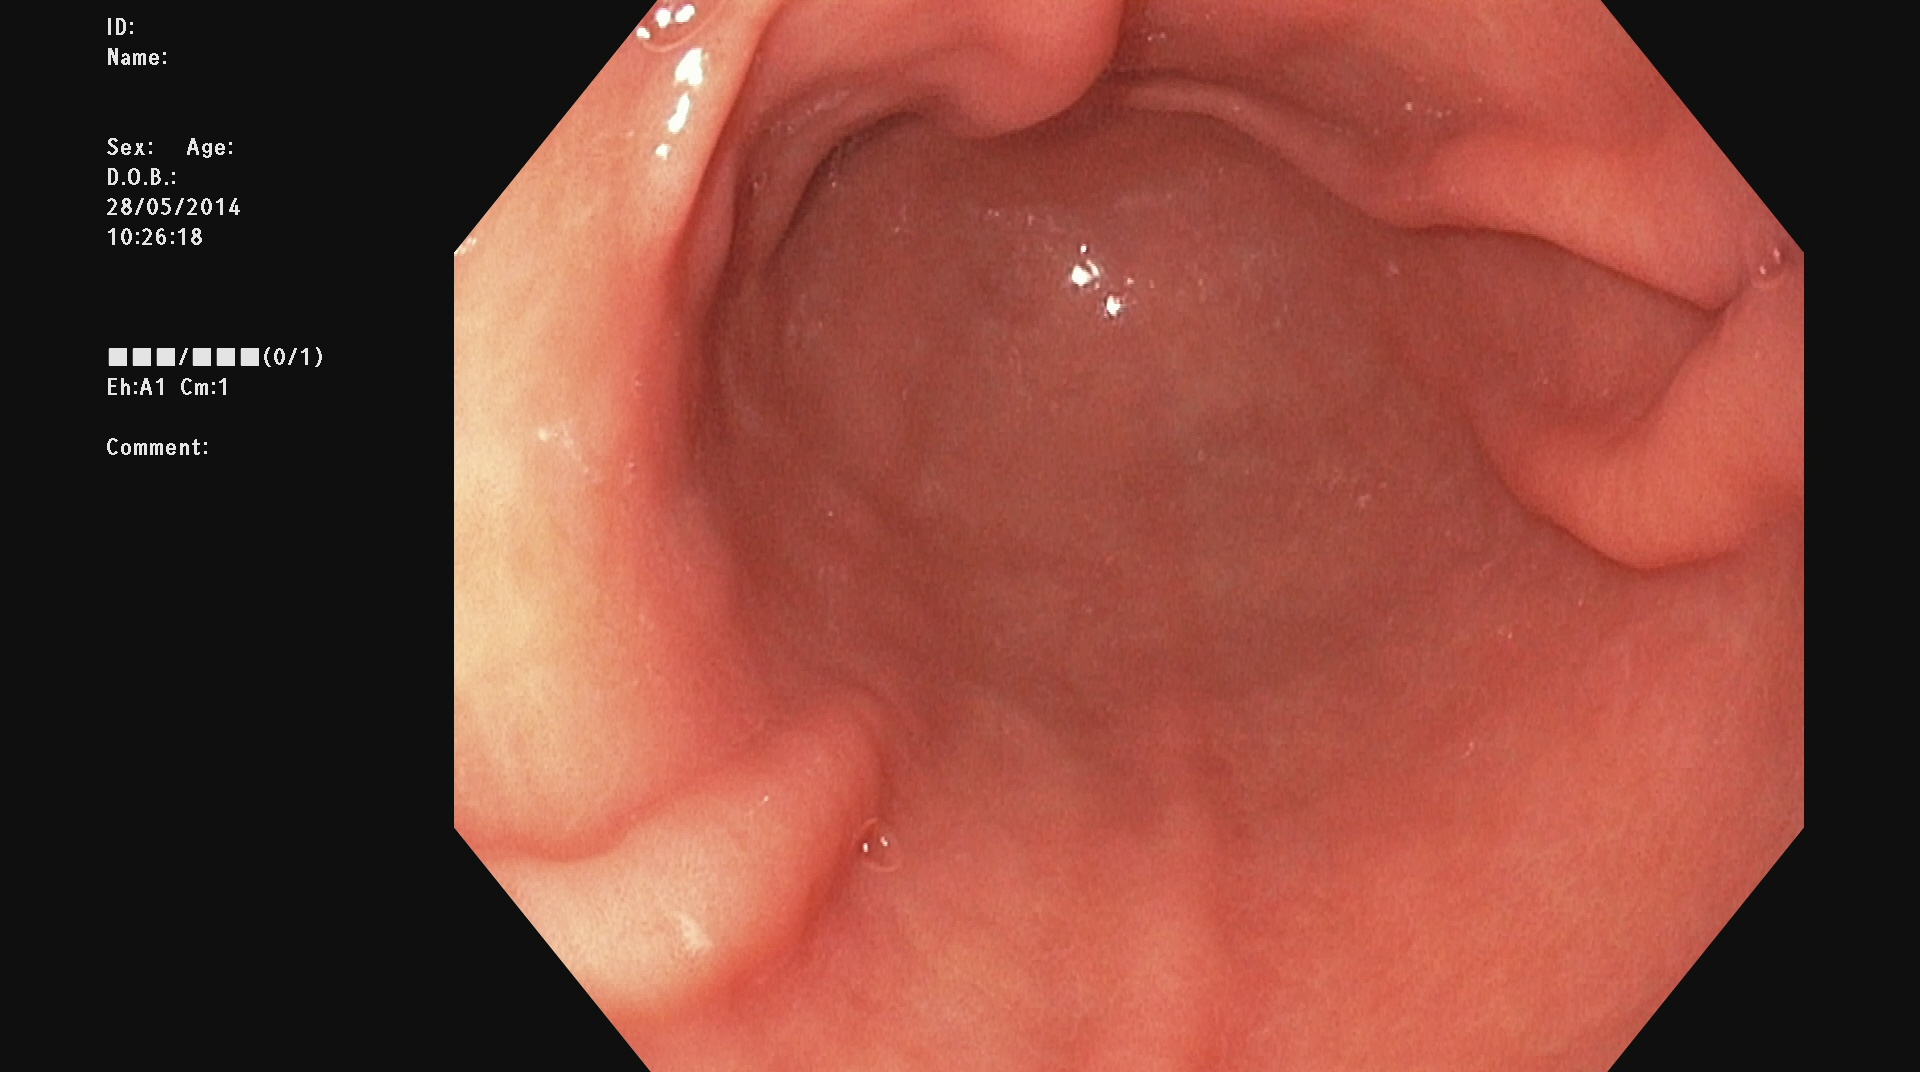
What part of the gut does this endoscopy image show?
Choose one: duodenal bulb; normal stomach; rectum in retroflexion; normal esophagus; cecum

normal stomach